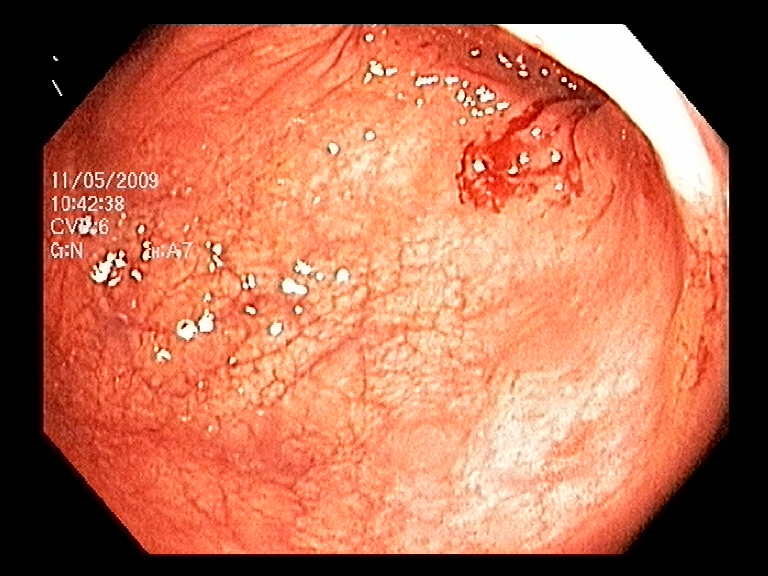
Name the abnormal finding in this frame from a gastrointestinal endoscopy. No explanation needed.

blood in the lumen